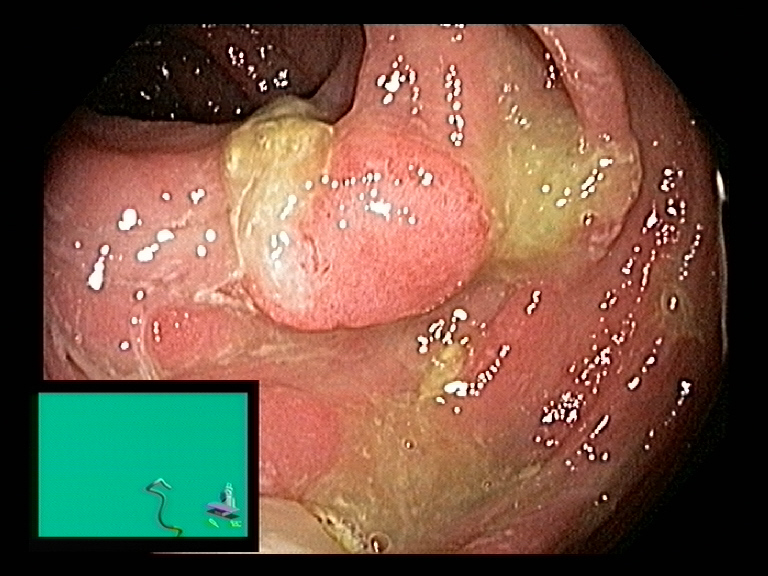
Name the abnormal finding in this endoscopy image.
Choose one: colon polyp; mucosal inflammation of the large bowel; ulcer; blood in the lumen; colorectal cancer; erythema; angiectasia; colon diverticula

colon polyp